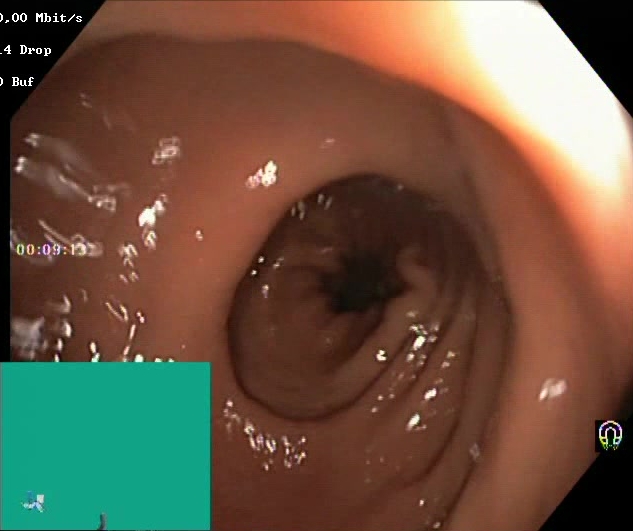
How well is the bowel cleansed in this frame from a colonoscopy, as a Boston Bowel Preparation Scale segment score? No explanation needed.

Boston Bowel Preparation Scale score 2–3 (adequate preparation)